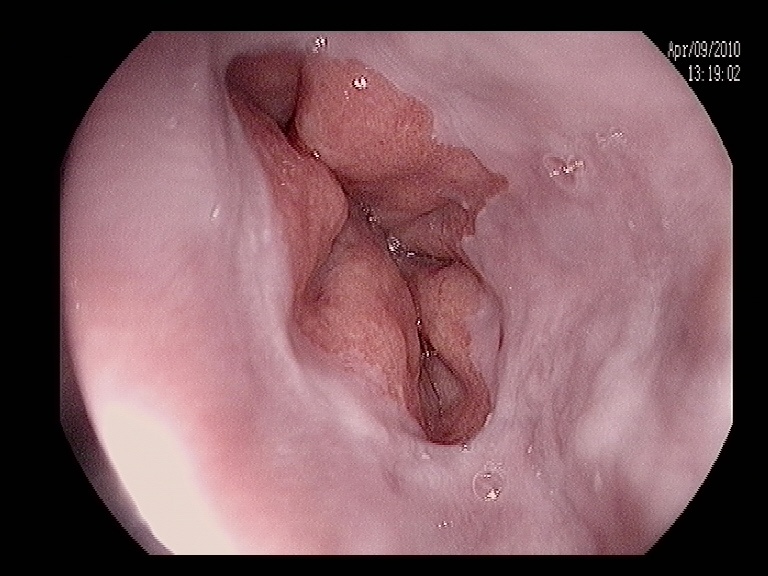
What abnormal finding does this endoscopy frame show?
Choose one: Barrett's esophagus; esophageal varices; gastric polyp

esophageal varices